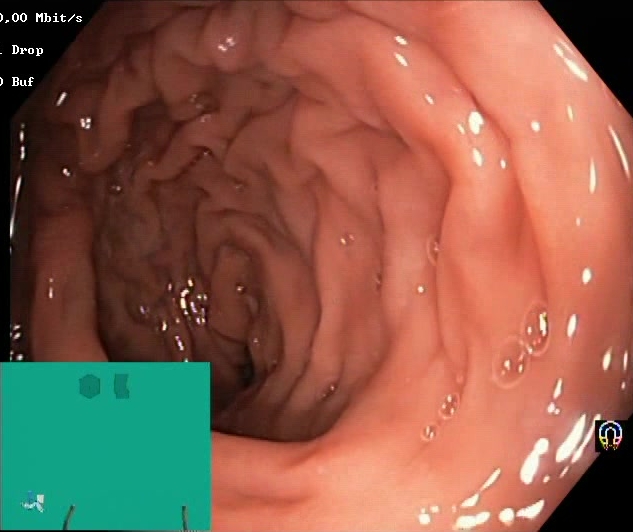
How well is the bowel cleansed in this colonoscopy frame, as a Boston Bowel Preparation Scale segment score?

Boston Bowel Preparation Scale score 2–3 (adequate preparation)